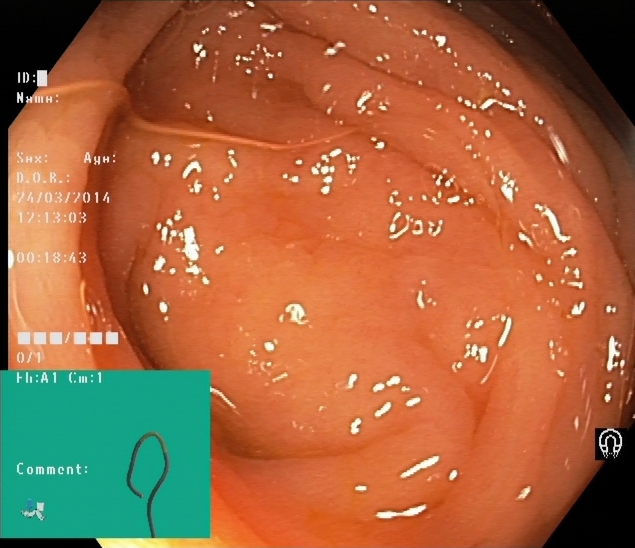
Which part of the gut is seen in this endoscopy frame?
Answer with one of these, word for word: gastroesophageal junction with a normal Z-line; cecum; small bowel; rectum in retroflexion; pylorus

cecum